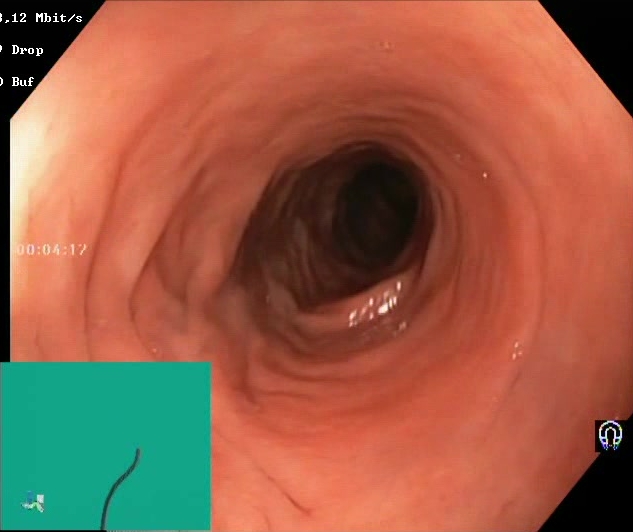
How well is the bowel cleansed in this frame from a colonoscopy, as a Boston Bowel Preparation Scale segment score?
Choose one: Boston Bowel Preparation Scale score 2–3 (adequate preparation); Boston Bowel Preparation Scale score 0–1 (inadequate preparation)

Boston Bowel Preparation Scale score 2–3 (adequate preparation)